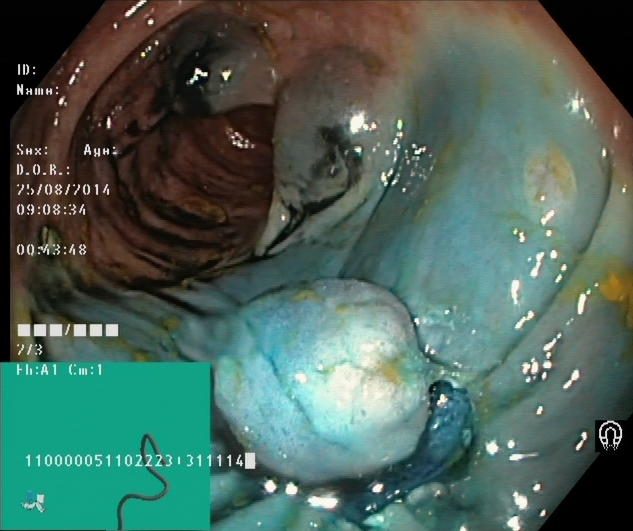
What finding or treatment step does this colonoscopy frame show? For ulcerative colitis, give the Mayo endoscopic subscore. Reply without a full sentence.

dyed and lifted polyp (pre-resection)